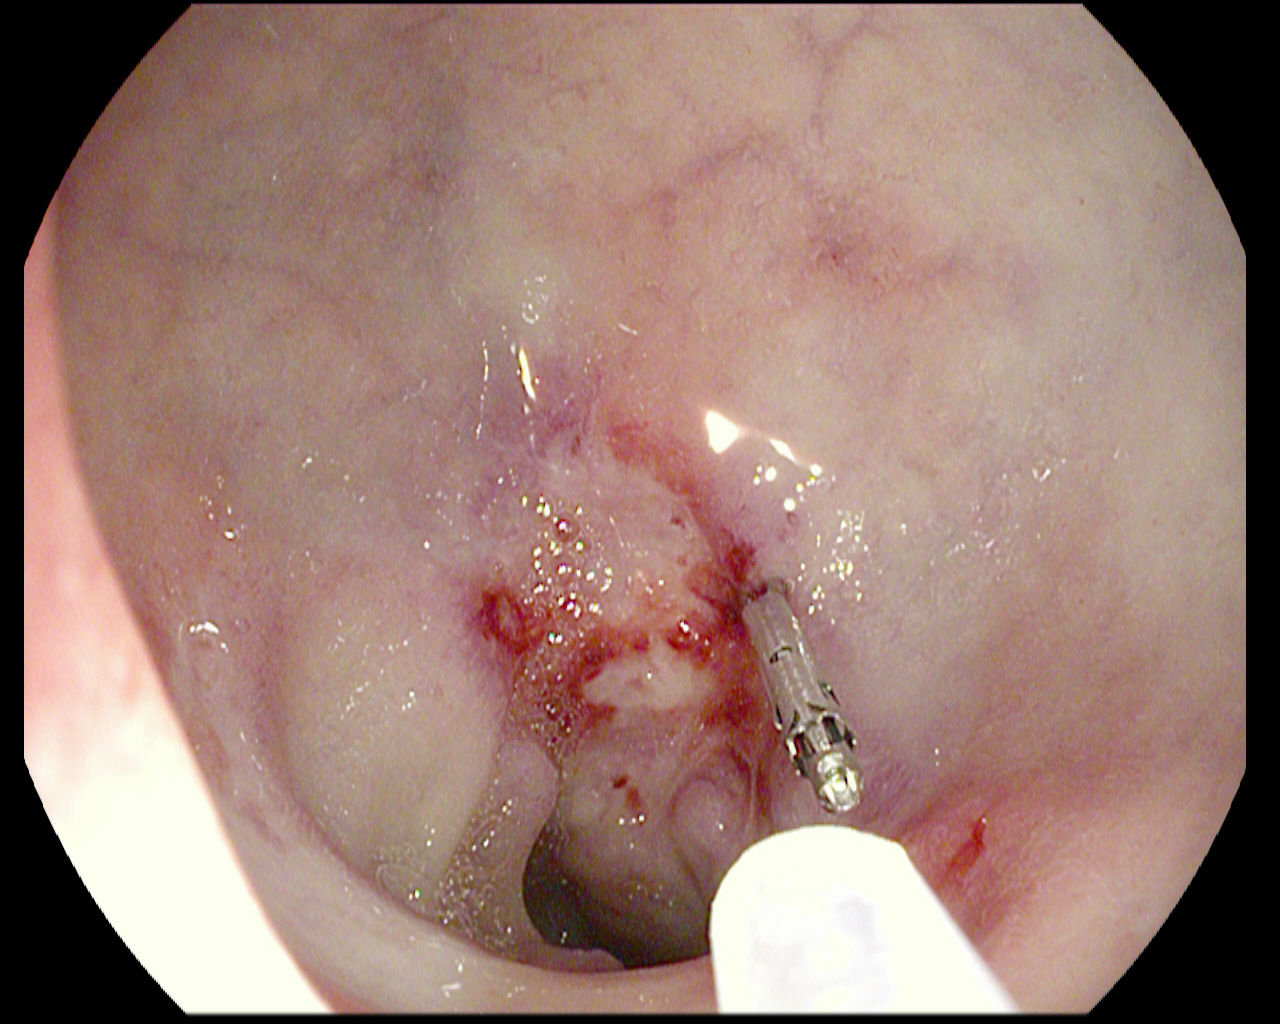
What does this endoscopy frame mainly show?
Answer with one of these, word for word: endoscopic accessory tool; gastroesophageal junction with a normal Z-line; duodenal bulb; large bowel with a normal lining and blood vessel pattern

endoscopic accessory tool